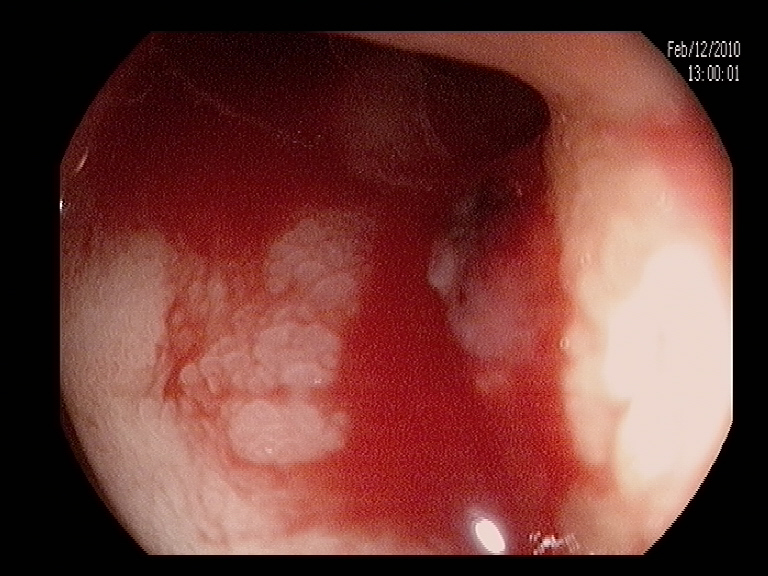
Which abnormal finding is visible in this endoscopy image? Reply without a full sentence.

blood in the lumen